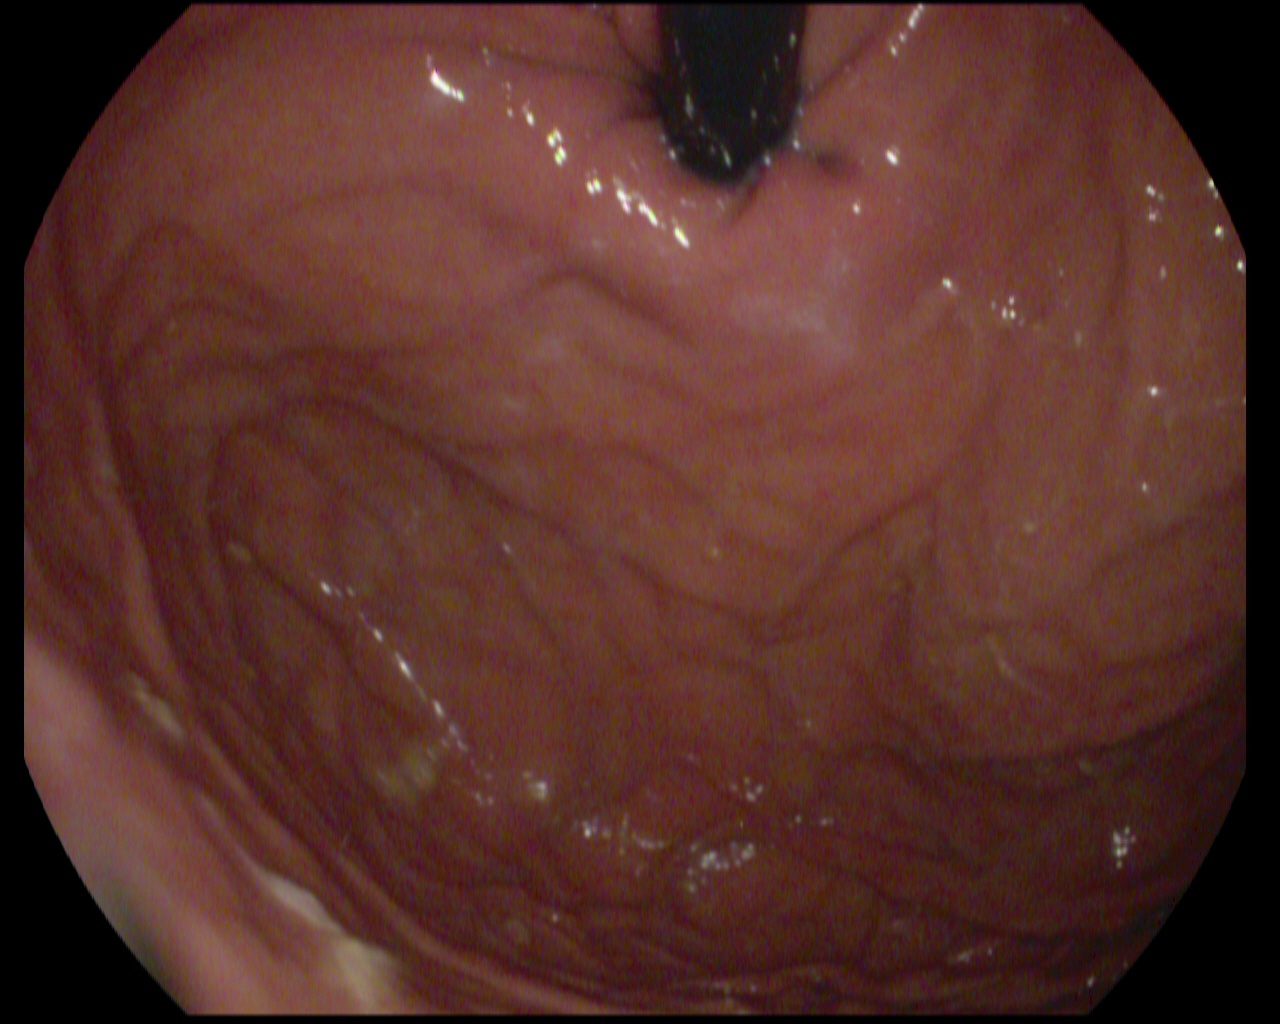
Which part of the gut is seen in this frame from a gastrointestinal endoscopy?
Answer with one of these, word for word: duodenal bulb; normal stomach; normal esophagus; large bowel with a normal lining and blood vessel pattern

normal stomach